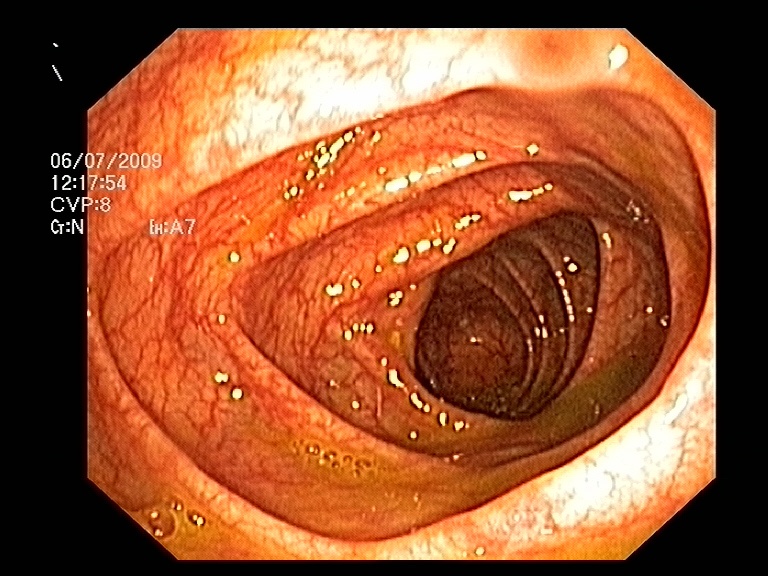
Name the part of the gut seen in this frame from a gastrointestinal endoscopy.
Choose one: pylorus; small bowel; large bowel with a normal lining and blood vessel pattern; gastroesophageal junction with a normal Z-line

large bowel with a normal lining and blood vessel pattern